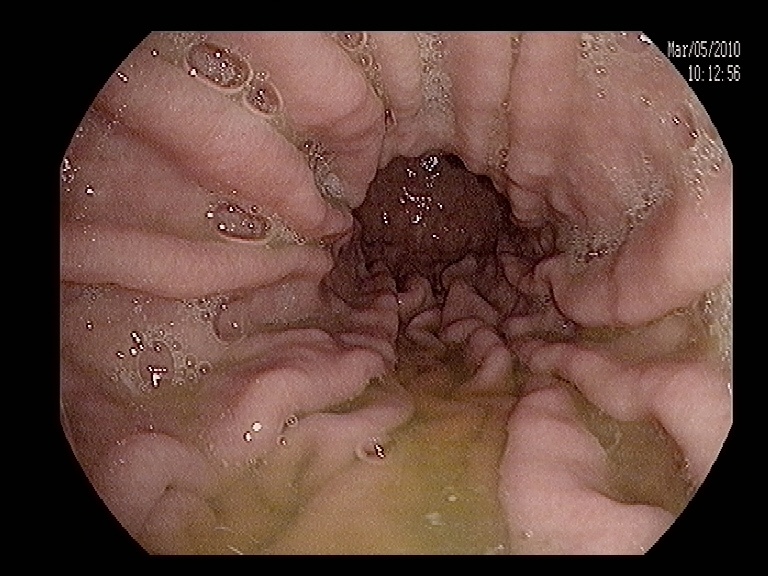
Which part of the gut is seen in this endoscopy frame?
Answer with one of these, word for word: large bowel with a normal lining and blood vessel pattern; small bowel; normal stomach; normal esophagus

normal stomach